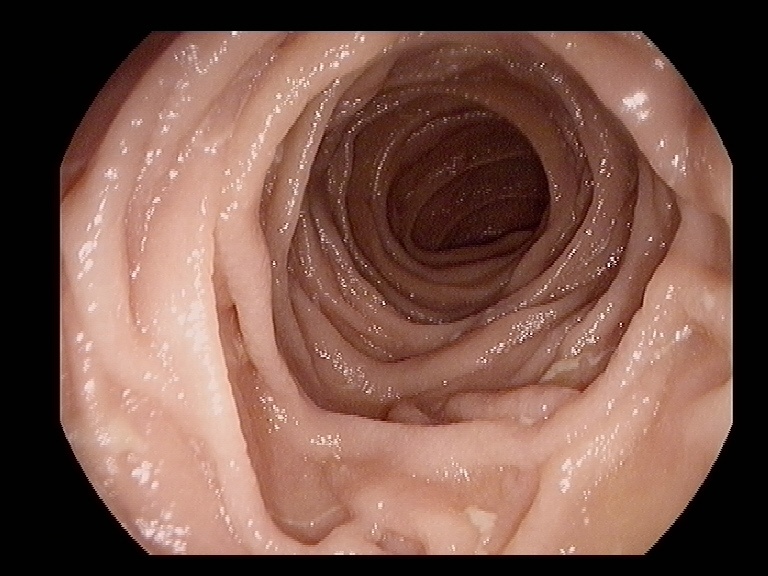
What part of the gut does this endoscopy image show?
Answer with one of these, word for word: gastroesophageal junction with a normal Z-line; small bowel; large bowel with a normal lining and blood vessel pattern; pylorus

small bowel